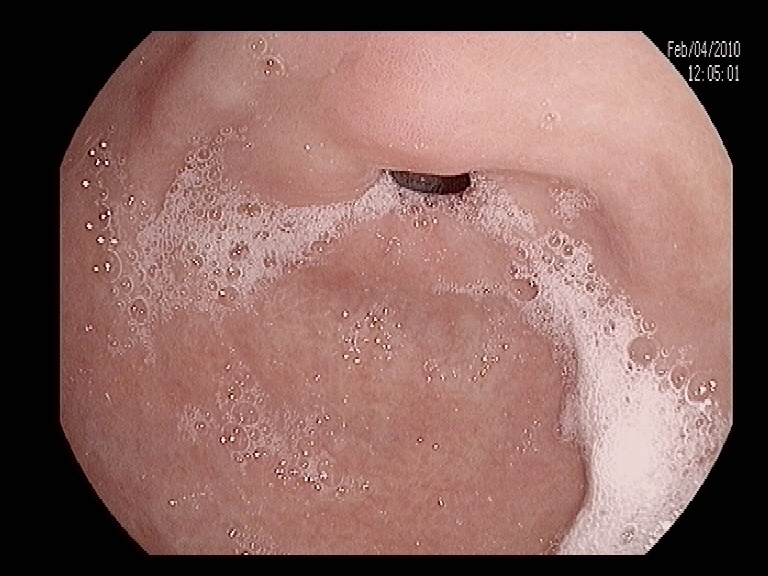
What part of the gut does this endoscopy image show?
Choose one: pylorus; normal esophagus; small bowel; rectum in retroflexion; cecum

pylorus